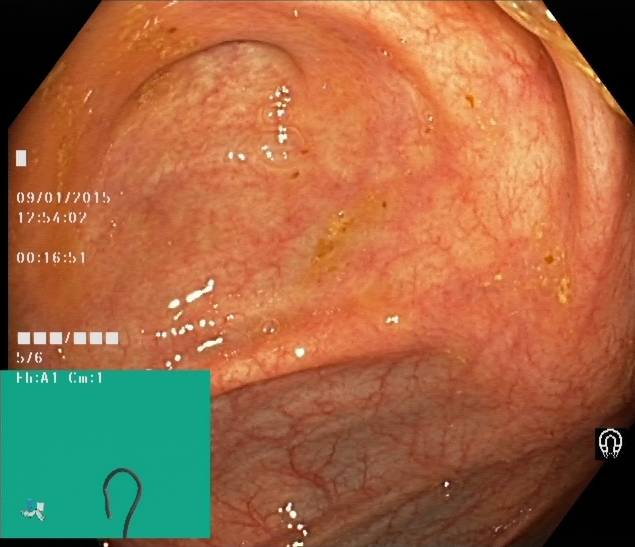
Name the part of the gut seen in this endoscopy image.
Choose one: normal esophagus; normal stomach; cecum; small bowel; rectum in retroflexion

cecum